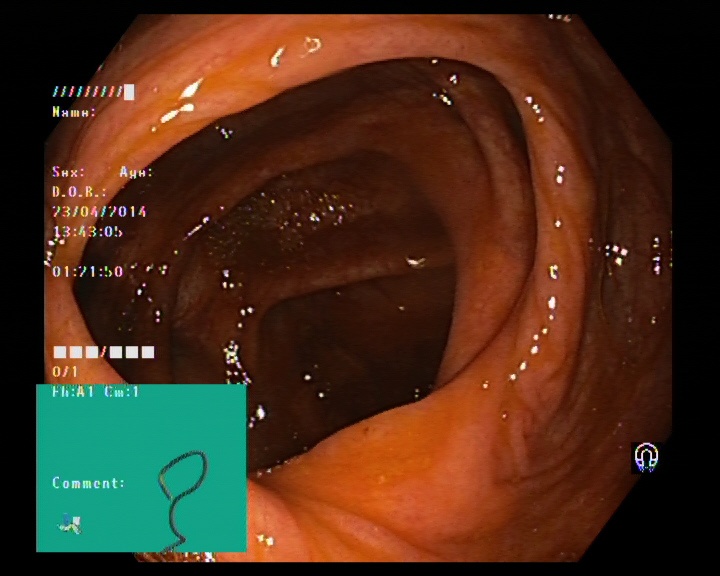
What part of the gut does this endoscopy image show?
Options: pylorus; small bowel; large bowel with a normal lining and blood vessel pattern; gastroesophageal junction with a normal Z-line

large bowel with a normal lining and blood vessel pattern